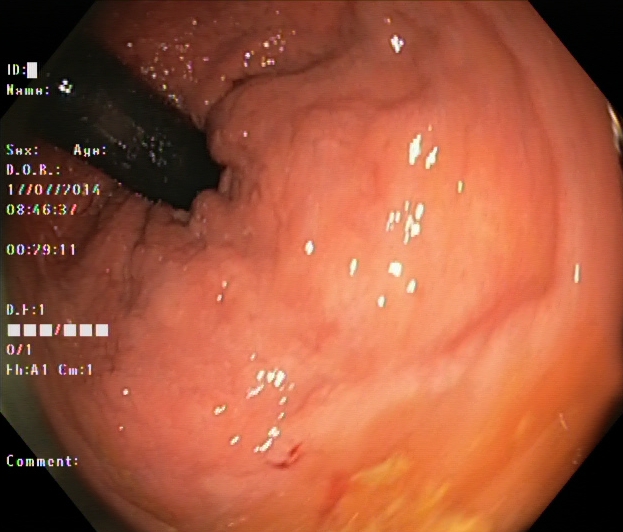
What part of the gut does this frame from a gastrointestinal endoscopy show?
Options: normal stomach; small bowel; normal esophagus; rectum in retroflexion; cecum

rectum in retroflexion